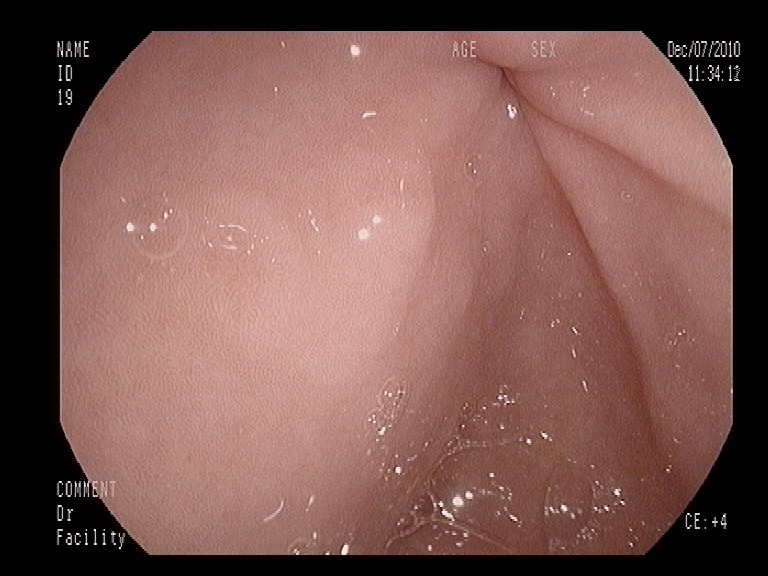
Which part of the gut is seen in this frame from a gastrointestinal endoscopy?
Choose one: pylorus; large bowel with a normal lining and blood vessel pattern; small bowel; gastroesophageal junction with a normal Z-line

pylorus